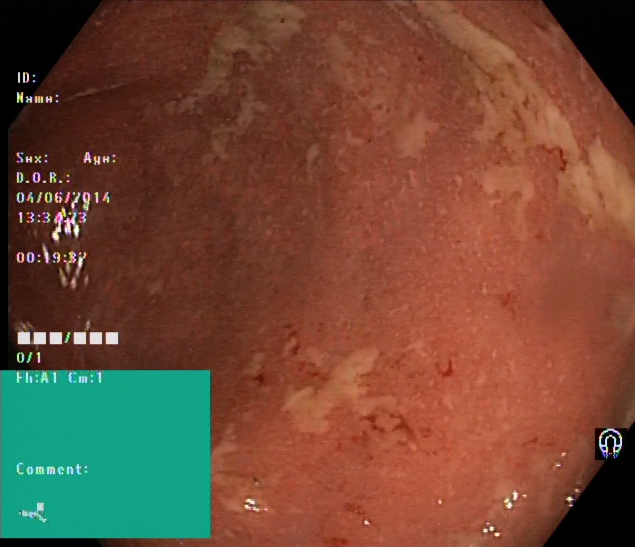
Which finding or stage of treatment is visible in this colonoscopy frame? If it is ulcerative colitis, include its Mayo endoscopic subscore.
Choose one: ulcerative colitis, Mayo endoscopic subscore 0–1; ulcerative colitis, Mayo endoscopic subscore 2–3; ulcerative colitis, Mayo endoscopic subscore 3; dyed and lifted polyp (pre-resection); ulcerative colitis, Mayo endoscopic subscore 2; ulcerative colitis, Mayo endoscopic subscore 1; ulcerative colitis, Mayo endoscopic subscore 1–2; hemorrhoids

ulcerative colitis, Mayo endoscopic subscore 1